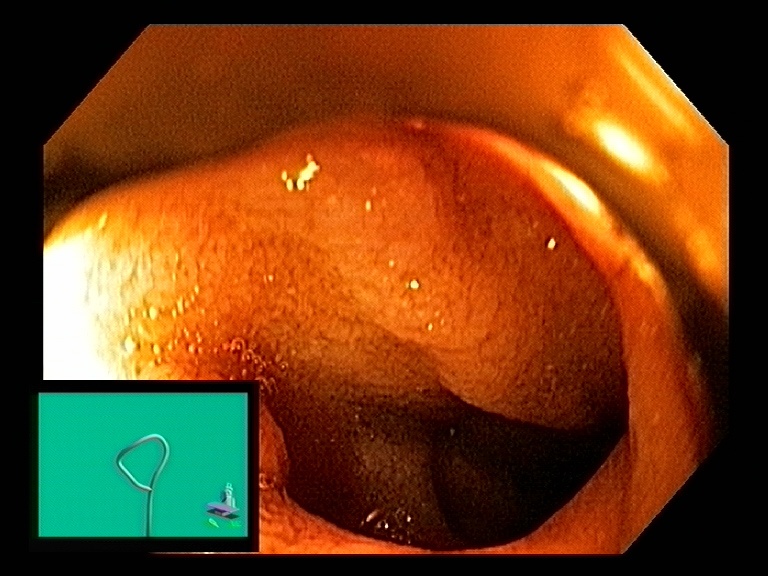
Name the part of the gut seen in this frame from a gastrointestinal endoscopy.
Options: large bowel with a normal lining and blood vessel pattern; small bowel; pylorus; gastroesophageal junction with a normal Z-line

large bowel with a normal lining and blood vessel pattern